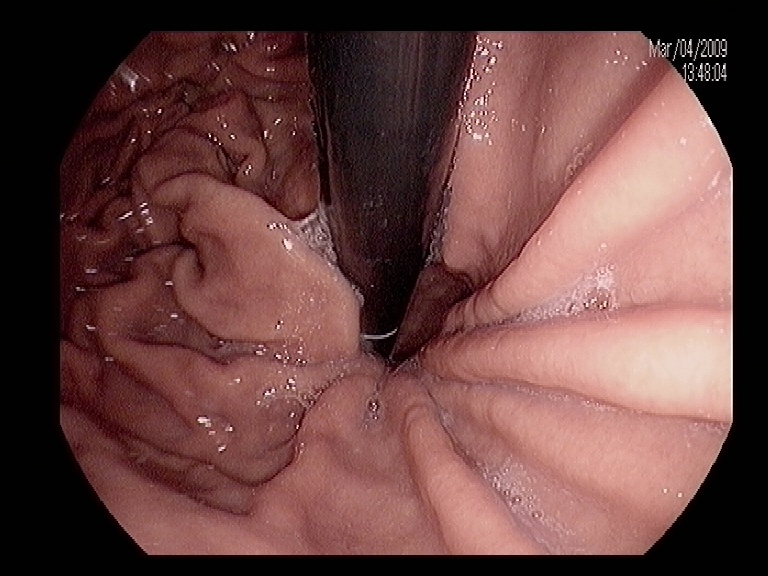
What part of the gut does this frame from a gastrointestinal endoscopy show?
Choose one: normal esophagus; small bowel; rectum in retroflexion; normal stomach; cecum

normal stomach